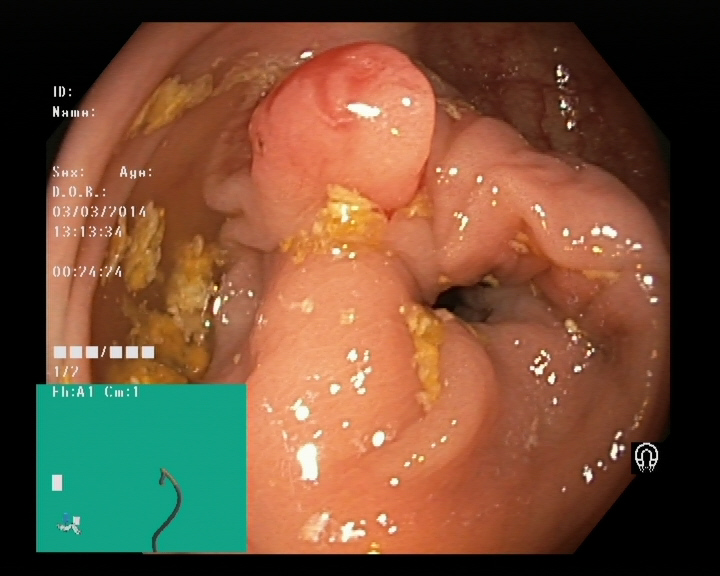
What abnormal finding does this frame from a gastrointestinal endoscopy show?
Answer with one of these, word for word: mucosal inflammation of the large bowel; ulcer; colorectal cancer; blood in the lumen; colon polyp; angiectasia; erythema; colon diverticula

colon polyp